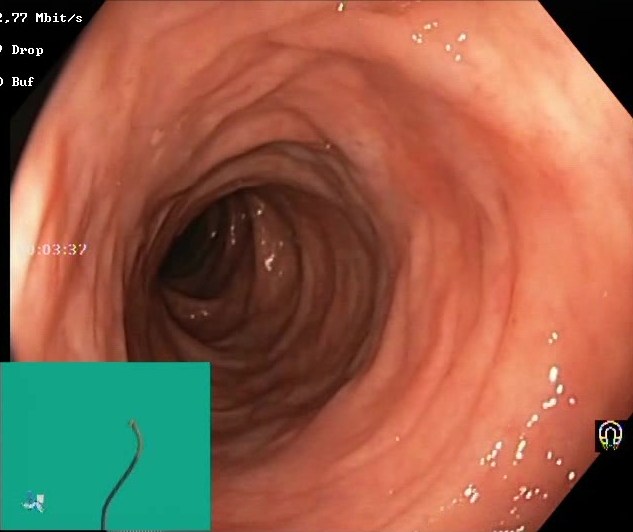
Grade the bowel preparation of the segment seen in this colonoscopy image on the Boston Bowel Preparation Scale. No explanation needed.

Boston Bowel Preparation Scale score 2–3 (adequate preparation)